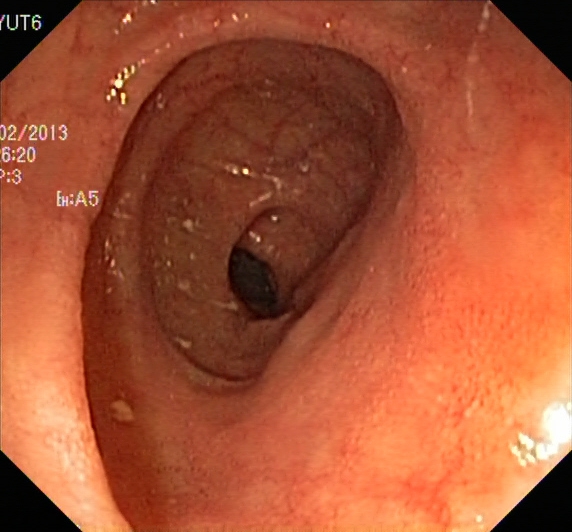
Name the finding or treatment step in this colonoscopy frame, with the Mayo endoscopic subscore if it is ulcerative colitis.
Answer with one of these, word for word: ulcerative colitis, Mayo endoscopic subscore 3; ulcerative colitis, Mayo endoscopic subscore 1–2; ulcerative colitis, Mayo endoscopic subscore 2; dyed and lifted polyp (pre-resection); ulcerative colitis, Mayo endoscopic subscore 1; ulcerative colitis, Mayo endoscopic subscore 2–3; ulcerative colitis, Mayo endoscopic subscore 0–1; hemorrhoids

ulcerative colitis, Mayo endoscopic subscore 1